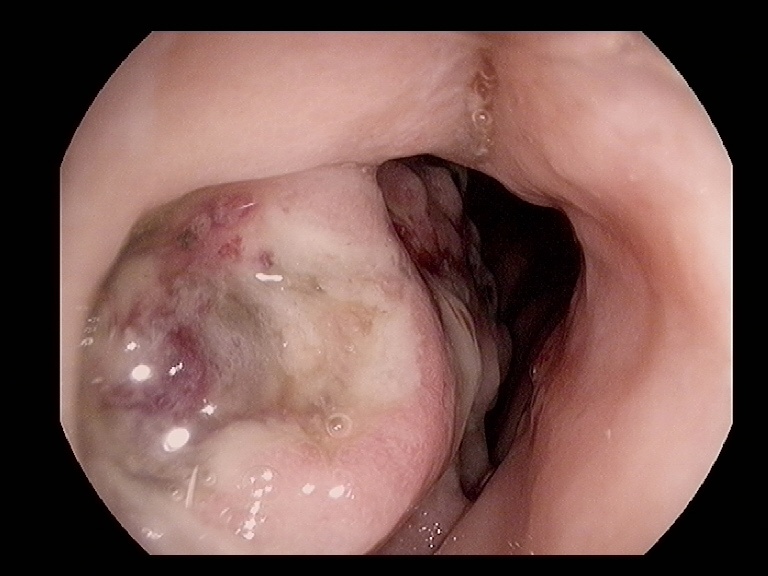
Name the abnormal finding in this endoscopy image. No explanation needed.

colorectal cancer